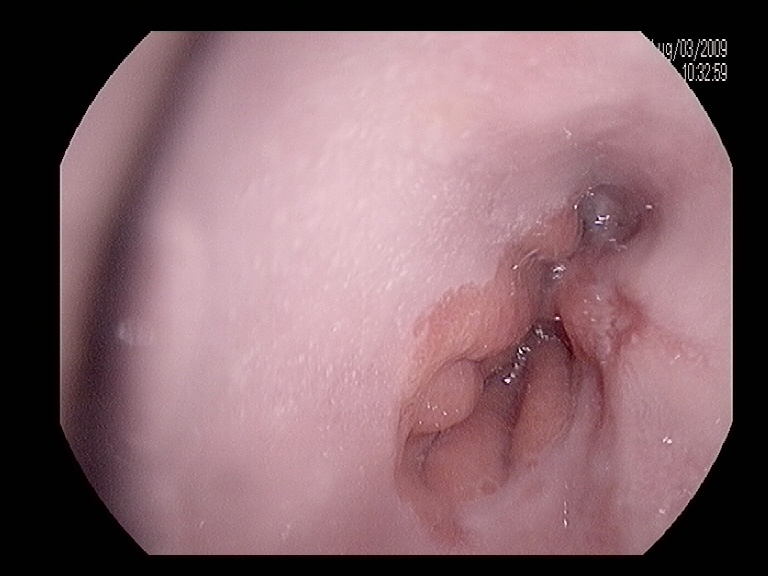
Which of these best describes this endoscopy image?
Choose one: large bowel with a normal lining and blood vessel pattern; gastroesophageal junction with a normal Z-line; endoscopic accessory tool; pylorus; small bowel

gastroesophageal junction with a normal Z-line